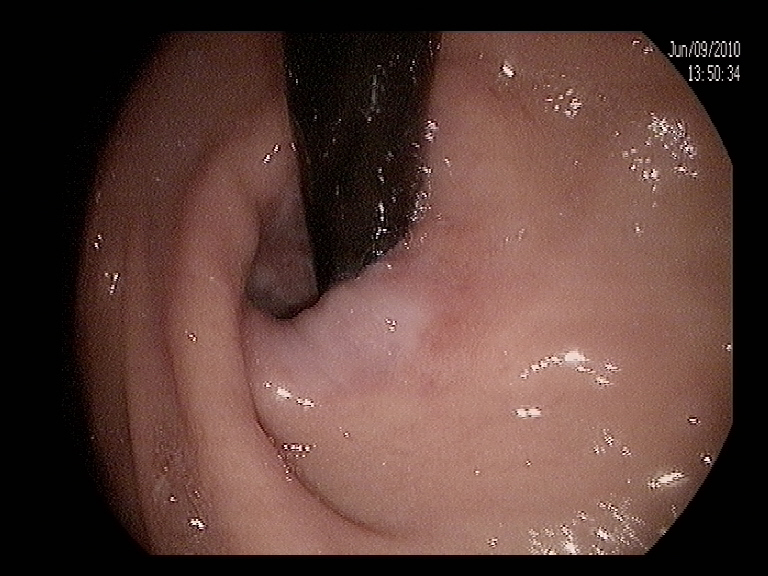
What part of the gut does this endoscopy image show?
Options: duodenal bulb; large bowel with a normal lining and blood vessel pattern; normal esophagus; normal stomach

normal stomach